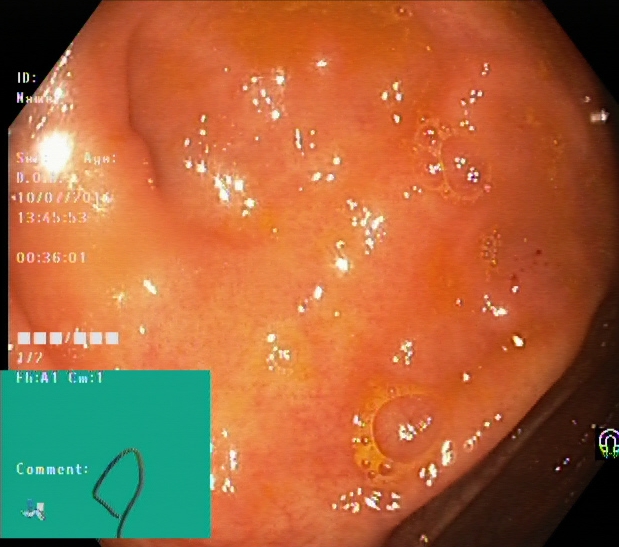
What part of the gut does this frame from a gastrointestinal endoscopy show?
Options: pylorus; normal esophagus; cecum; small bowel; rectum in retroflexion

cecum